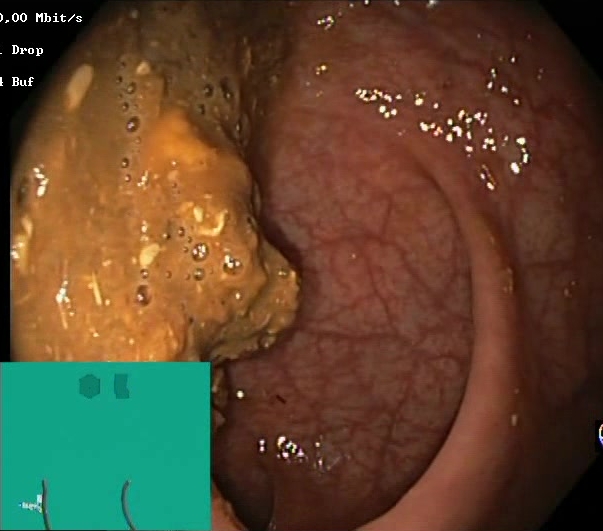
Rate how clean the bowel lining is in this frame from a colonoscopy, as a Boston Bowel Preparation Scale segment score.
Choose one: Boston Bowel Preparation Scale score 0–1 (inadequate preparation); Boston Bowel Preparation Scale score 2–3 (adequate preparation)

Boston Bowel Preparation Scale score 0–1 (inadequate preparation)